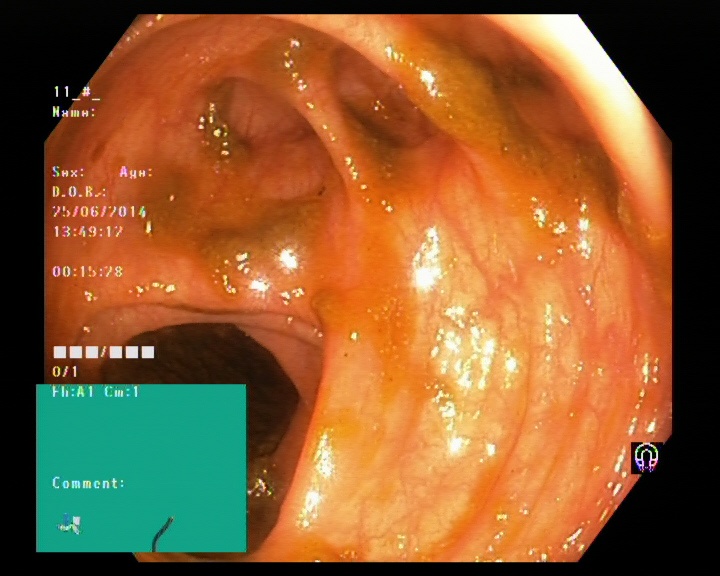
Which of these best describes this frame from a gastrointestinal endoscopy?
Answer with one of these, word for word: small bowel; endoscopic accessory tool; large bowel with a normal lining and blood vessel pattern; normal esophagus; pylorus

large bowel with a normal lining and blood vessel pattern